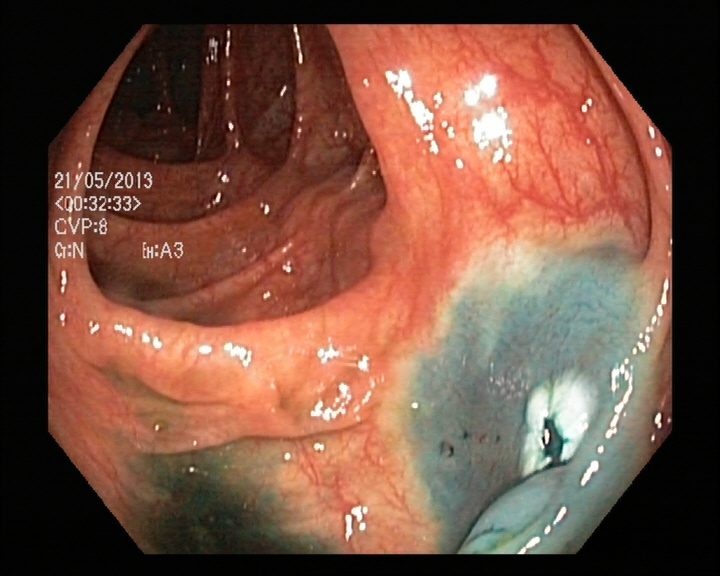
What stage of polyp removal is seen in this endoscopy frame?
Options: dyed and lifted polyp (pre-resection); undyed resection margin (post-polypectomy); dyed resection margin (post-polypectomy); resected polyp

dyed resection margin (post-polypectomy)